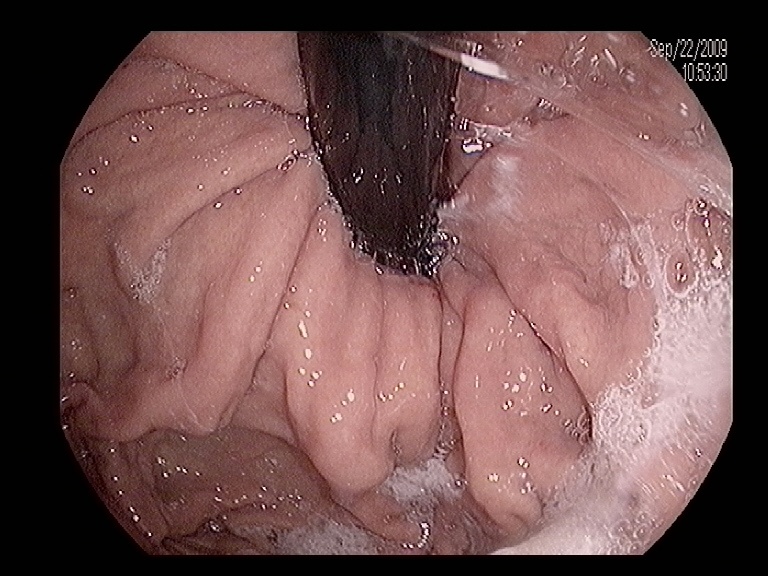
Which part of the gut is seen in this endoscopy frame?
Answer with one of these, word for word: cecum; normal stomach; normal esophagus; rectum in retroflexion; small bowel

normal stomach